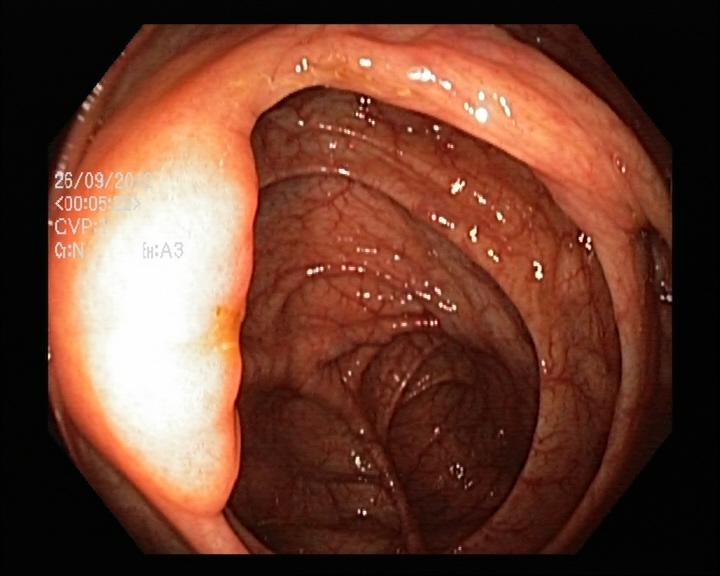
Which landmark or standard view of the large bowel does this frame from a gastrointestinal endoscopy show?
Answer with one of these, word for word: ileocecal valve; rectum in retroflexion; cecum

ileocecal valve